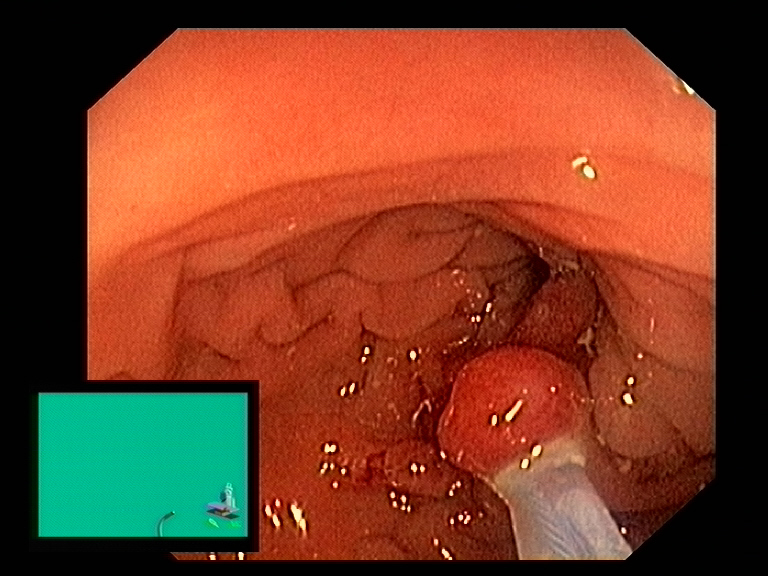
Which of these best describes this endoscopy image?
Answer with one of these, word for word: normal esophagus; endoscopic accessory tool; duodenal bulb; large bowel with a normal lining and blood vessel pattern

endoscopic accessory tool